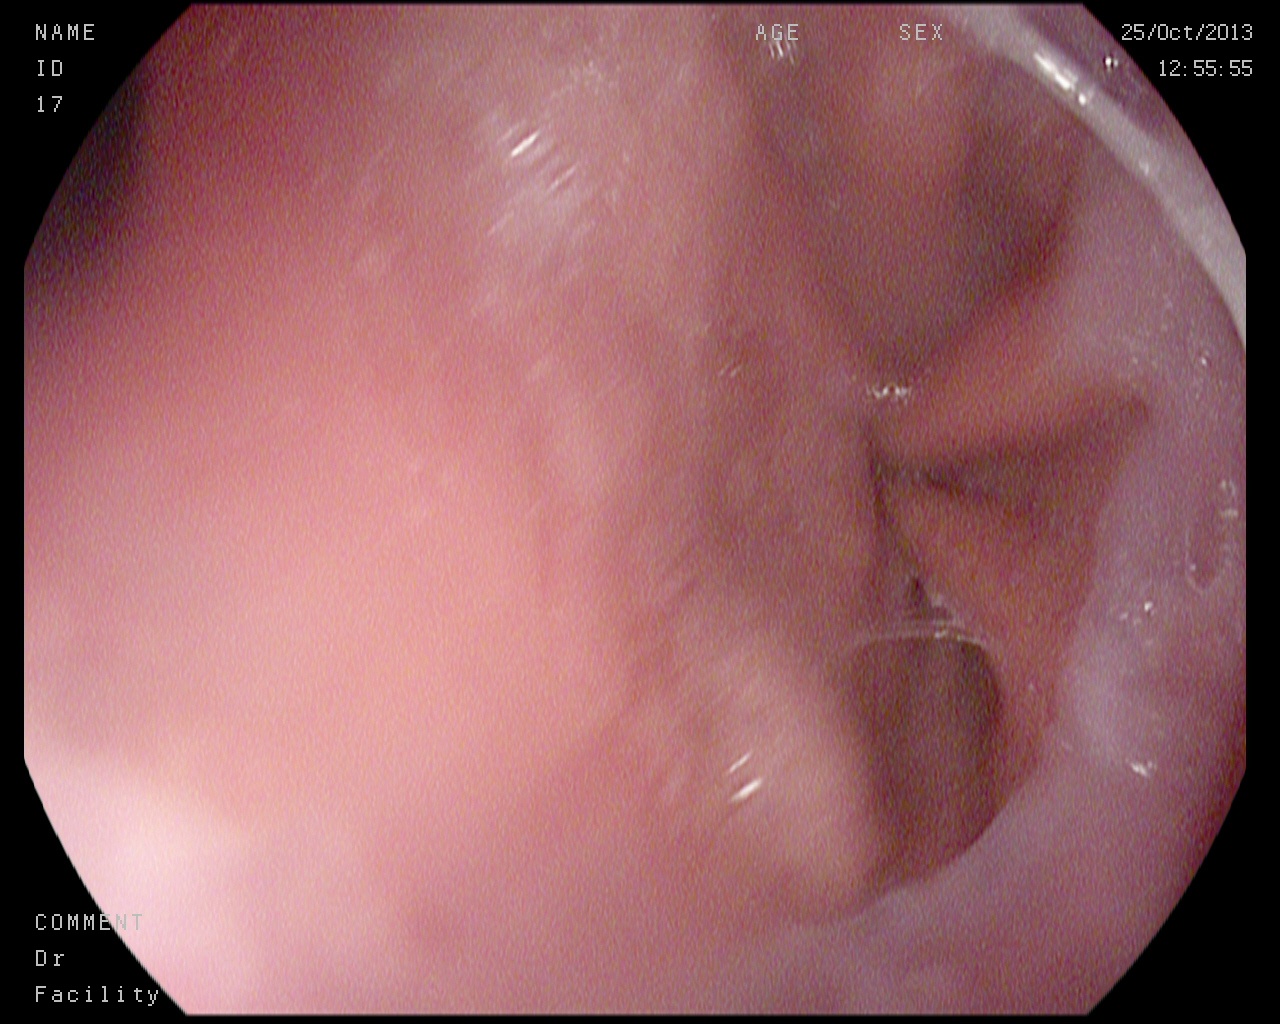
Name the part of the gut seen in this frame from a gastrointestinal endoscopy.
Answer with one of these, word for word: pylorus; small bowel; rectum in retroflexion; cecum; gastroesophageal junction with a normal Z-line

gastroesophageal junction with a normal Z-line